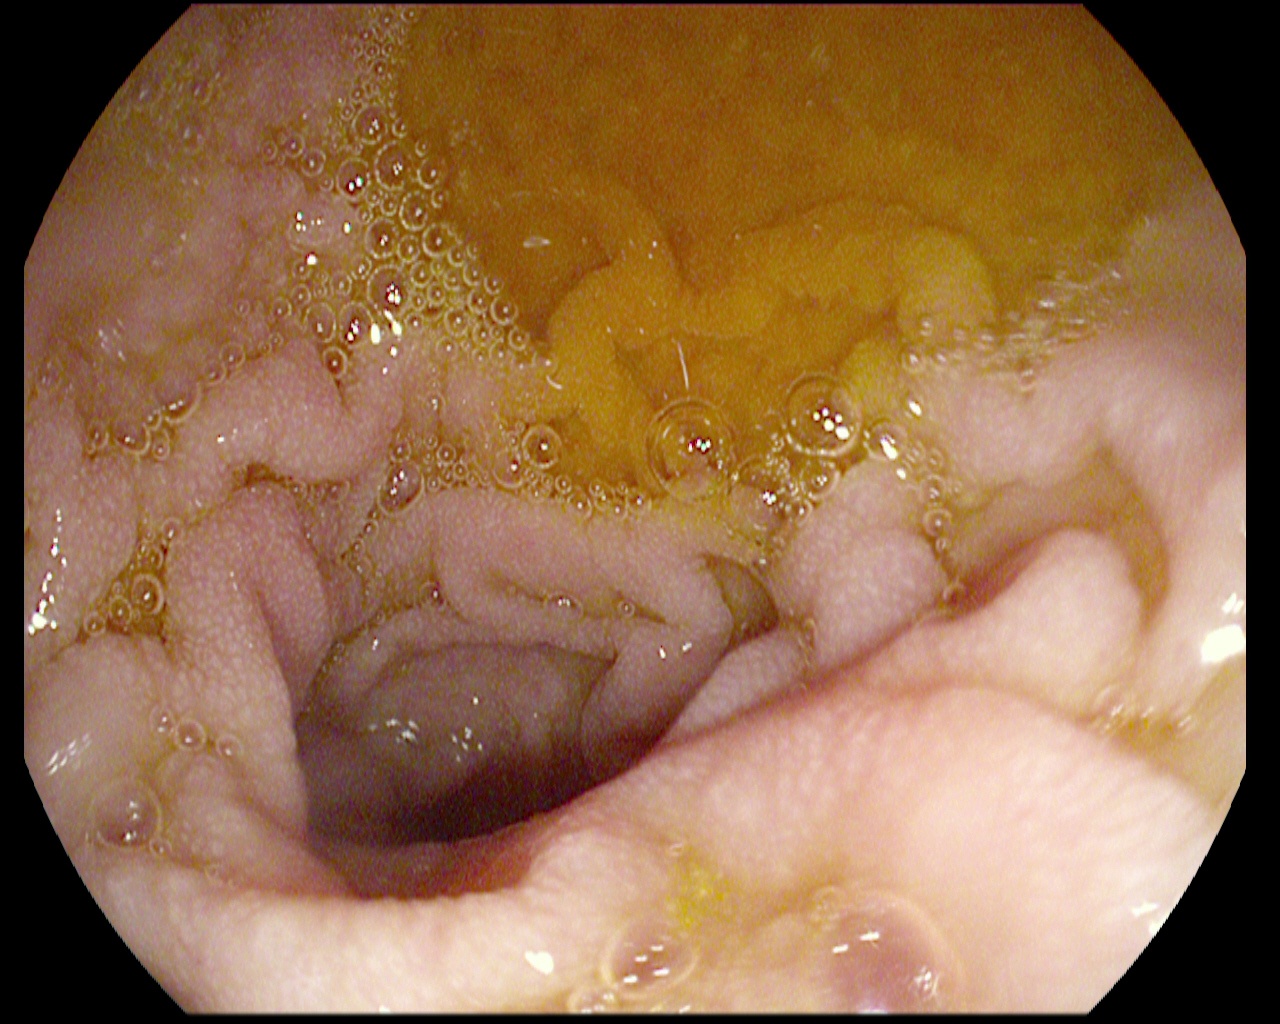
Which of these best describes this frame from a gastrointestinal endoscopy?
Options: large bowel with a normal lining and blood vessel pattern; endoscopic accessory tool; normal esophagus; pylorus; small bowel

small bowel